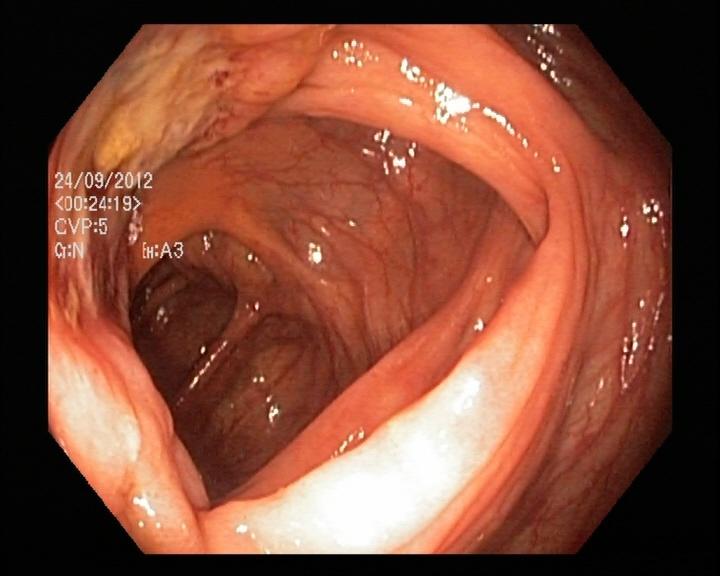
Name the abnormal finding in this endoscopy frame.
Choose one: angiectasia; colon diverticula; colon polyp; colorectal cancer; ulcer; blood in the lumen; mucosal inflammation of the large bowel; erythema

colorectal cancer